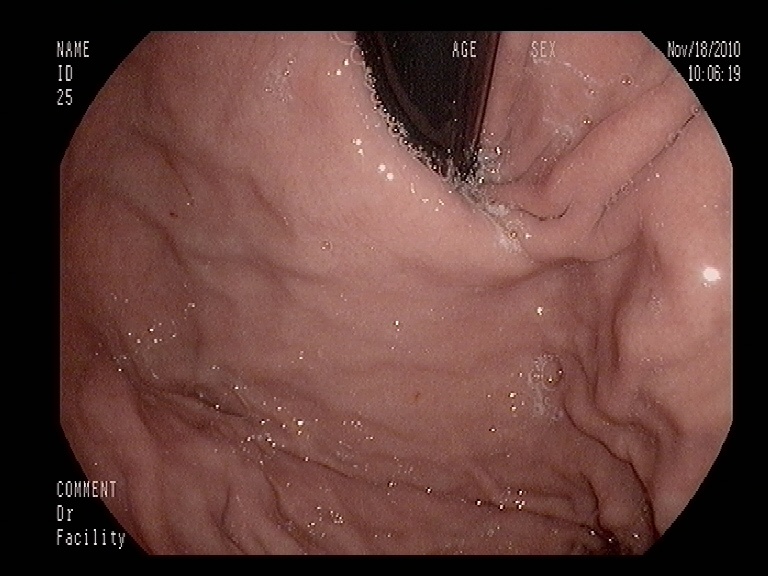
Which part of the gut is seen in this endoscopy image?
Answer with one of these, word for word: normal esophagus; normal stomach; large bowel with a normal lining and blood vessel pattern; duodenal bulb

normal stomach